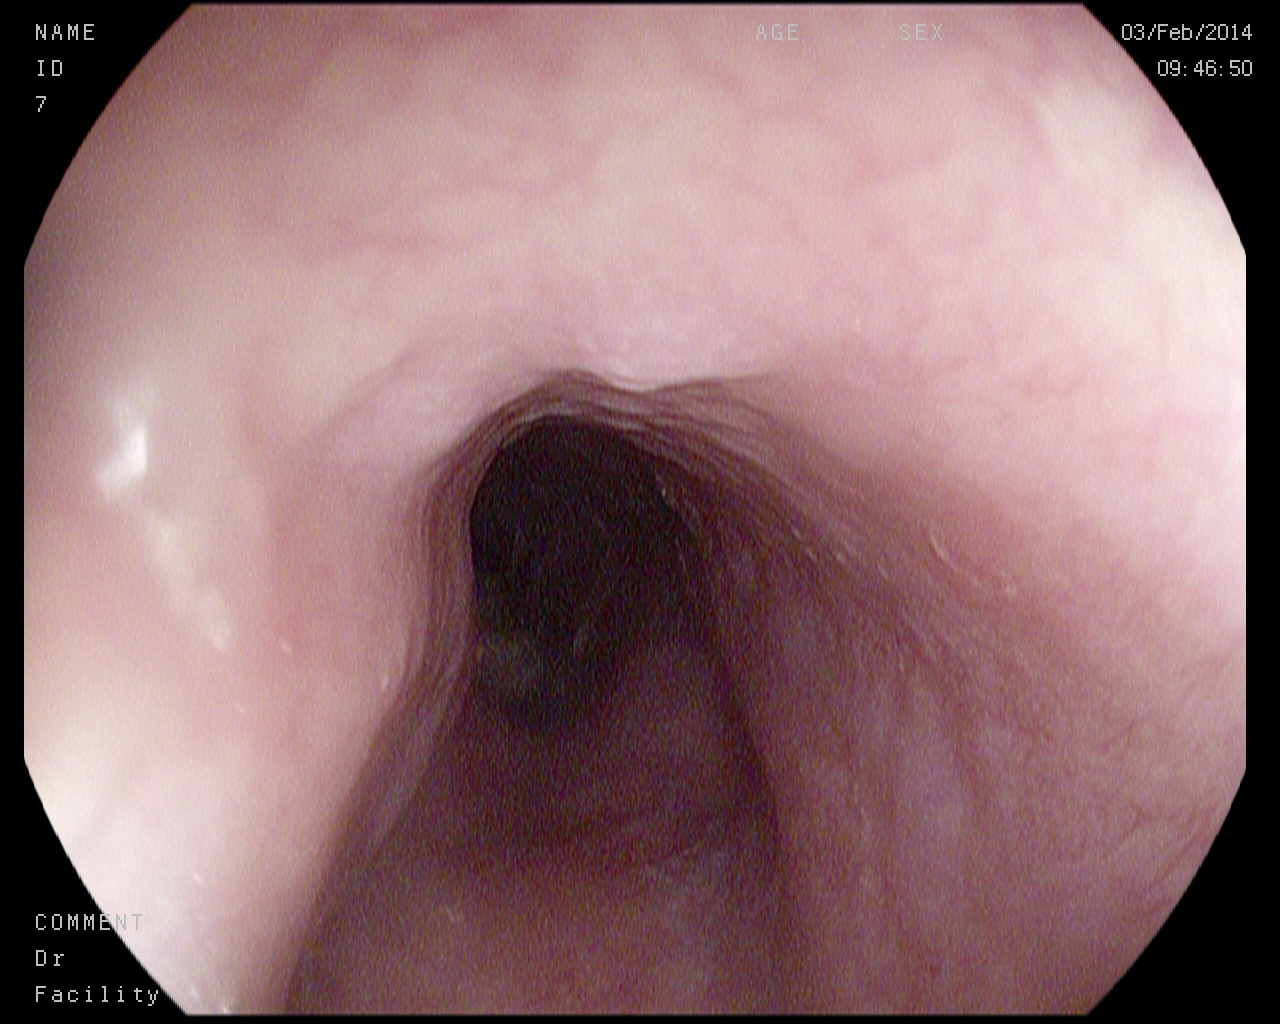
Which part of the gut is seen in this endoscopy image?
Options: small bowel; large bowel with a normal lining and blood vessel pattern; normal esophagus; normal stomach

normal esophagus